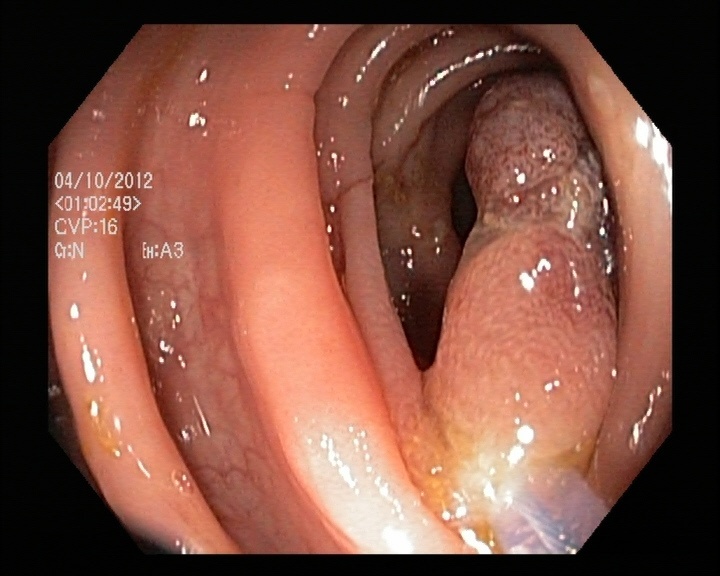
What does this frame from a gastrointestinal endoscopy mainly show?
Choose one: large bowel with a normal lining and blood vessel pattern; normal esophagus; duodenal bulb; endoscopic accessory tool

endoscopic accessory tool